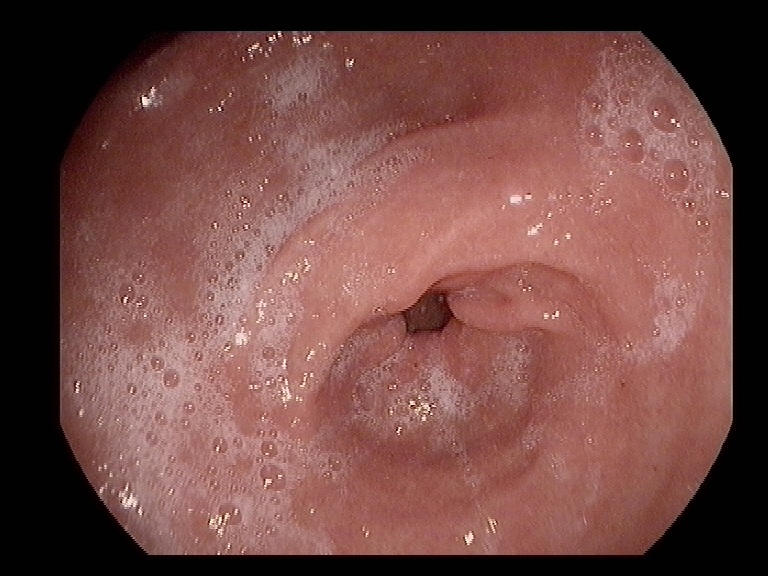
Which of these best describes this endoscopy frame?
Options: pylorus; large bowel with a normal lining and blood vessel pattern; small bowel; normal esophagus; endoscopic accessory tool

pylorus